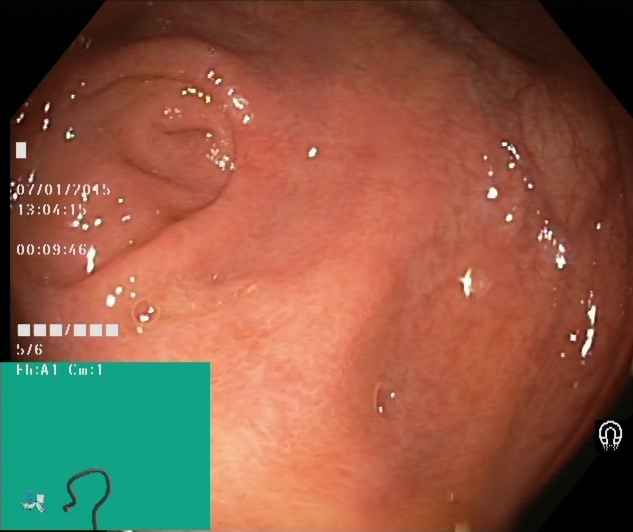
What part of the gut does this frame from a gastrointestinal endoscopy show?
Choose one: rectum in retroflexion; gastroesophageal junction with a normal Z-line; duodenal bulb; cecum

cecum